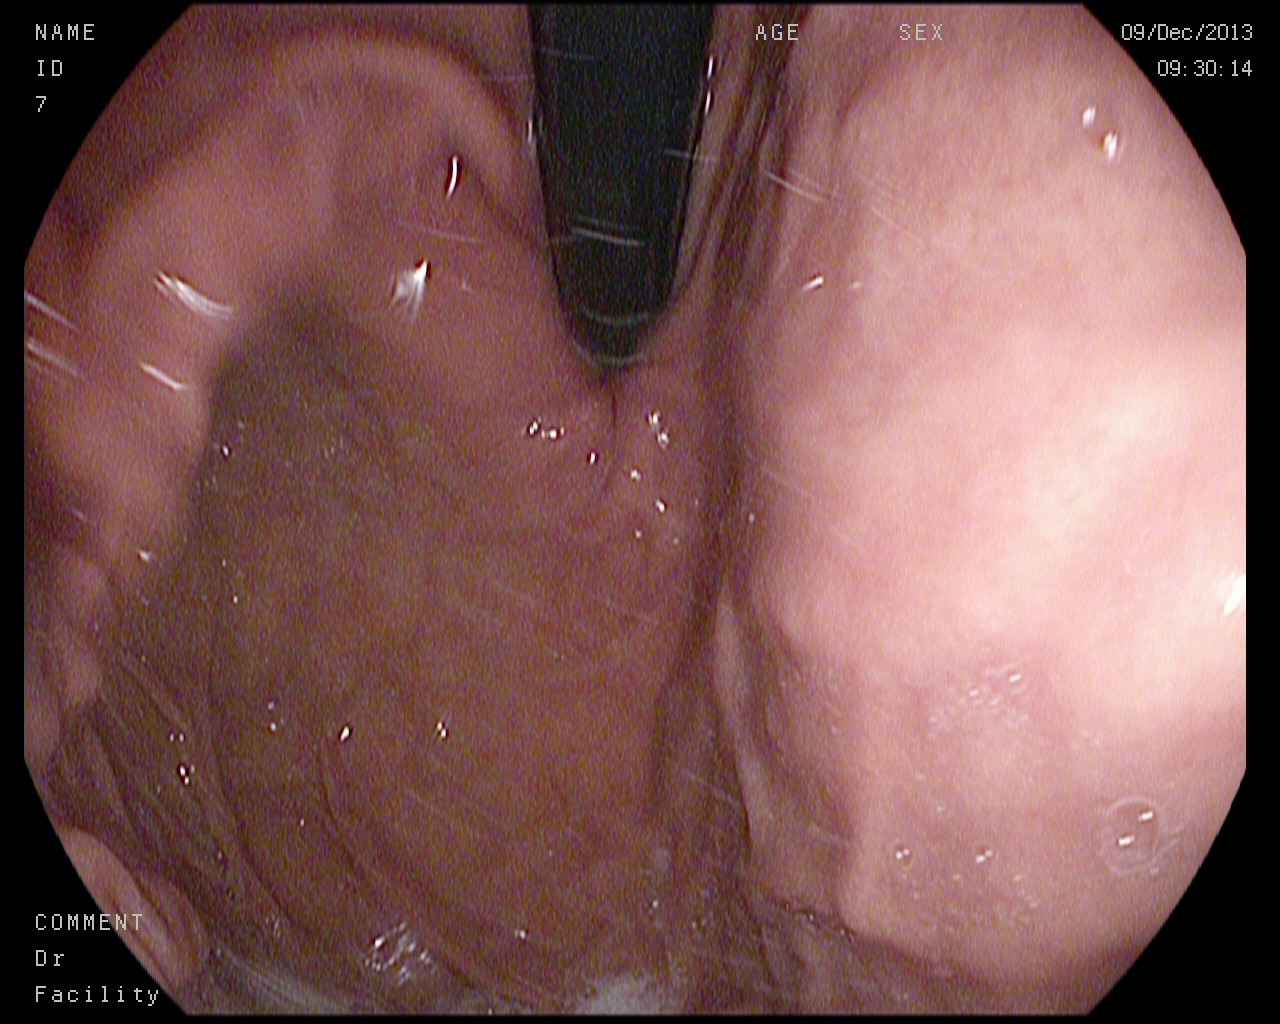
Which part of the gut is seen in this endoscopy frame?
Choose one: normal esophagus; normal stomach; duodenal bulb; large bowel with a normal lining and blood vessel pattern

normal stomach